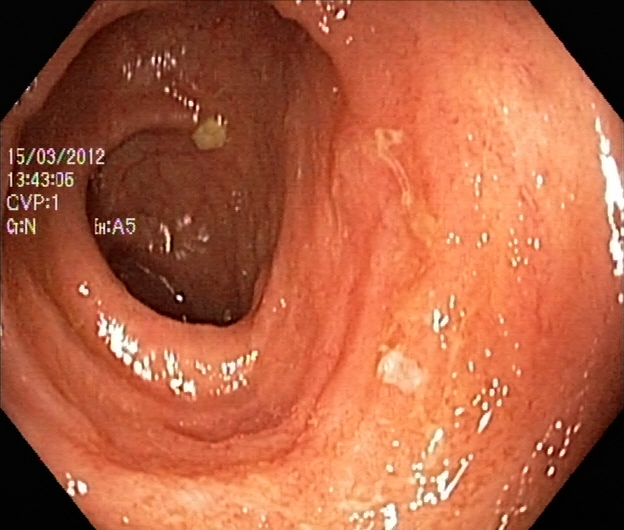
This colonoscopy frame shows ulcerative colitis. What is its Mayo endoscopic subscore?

ulcerative colitis, Mayo endoscopic subscore 2